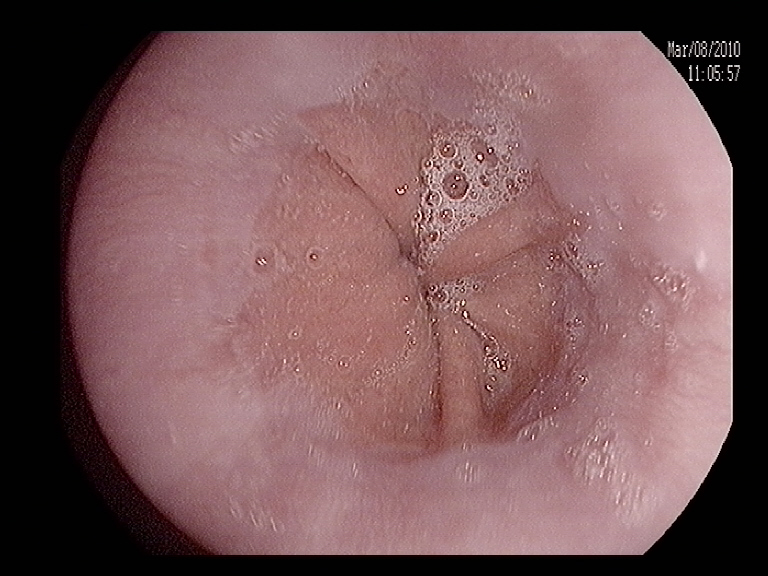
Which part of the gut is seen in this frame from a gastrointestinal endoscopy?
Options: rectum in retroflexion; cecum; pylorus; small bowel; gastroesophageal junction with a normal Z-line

gastroesophageal junction with a normal Z-line